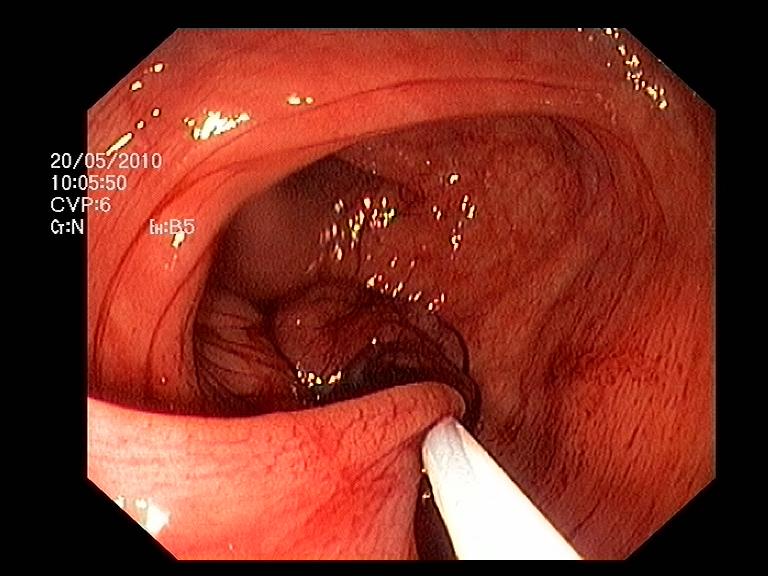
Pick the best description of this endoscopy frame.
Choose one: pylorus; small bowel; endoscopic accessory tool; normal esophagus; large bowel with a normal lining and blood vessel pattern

endoscopic accessory tool